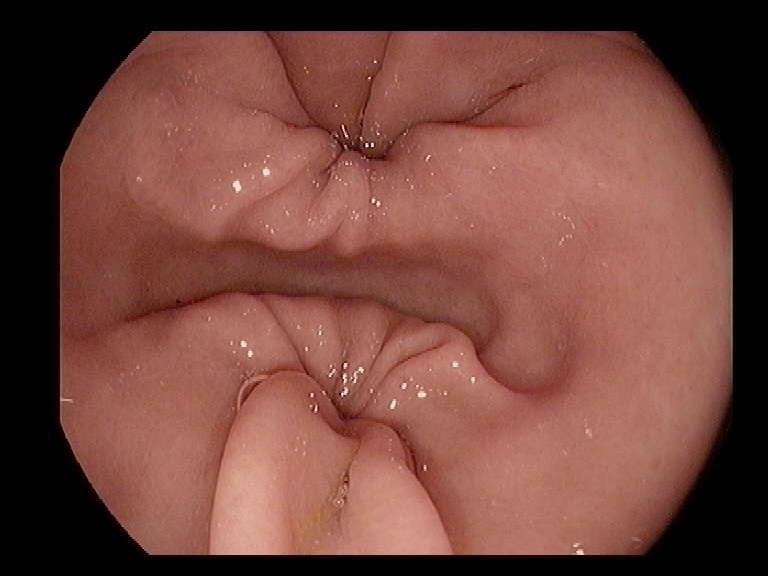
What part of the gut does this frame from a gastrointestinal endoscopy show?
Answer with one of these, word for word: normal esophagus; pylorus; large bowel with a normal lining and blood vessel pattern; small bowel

pylorus